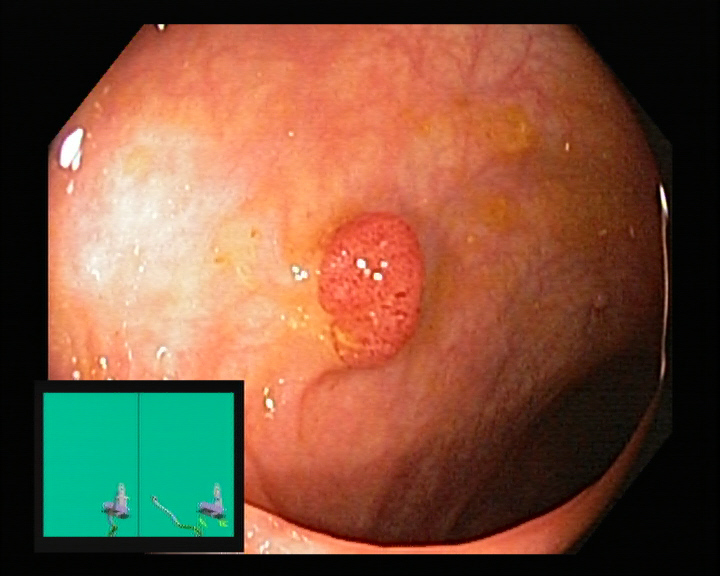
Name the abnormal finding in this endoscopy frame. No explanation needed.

colon polyp